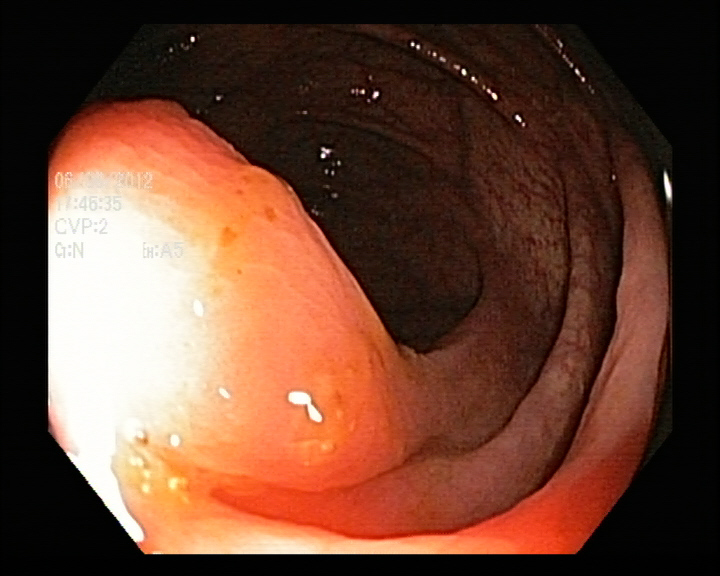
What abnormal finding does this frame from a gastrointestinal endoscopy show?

colon polyp